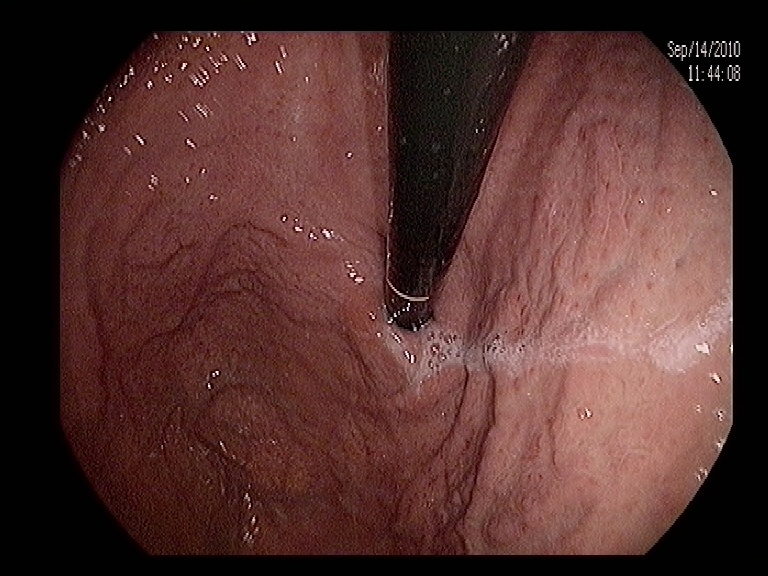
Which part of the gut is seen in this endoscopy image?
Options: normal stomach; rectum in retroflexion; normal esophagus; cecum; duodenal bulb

normal stomach